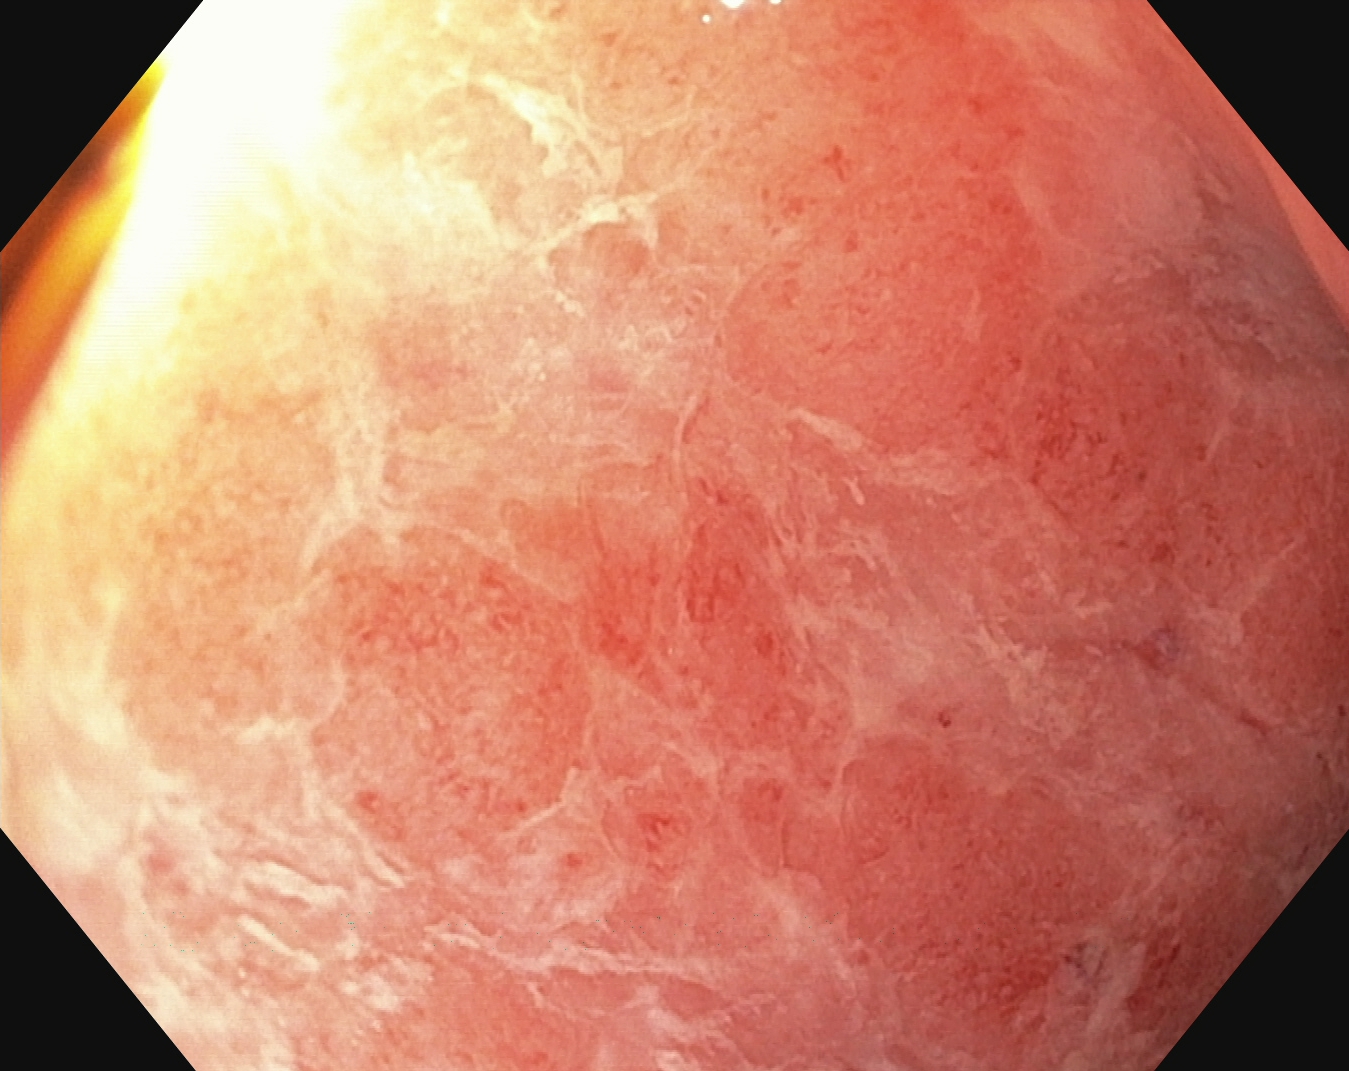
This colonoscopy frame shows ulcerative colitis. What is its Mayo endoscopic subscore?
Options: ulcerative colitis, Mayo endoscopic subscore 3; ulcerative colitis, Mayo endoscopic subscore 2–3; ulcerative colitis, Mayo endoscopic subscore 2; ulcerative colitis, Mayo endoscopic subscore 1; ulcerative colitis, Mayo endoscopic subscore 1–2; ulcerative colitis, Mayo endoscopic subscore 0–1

ulcerative colitis, Mayo endoscopic subscore 2